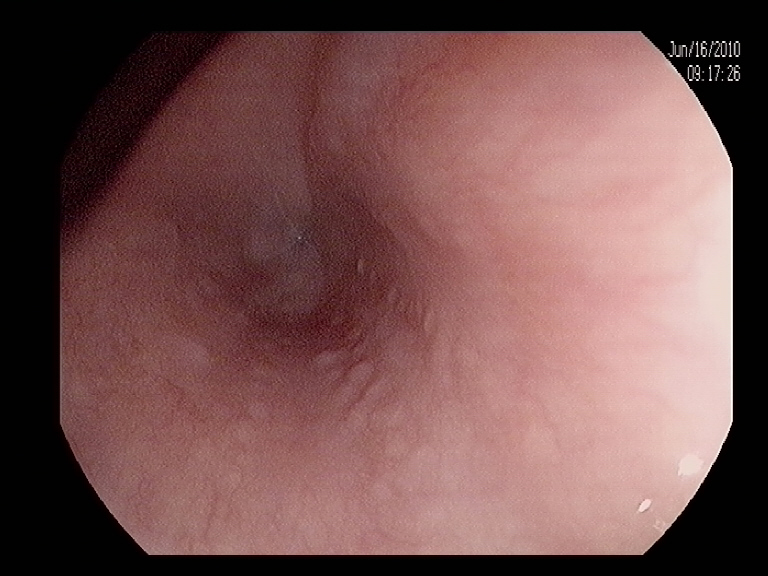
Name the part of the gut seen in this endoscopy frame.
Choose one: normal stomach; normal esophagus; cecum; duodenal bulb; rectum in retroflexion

normal stomach